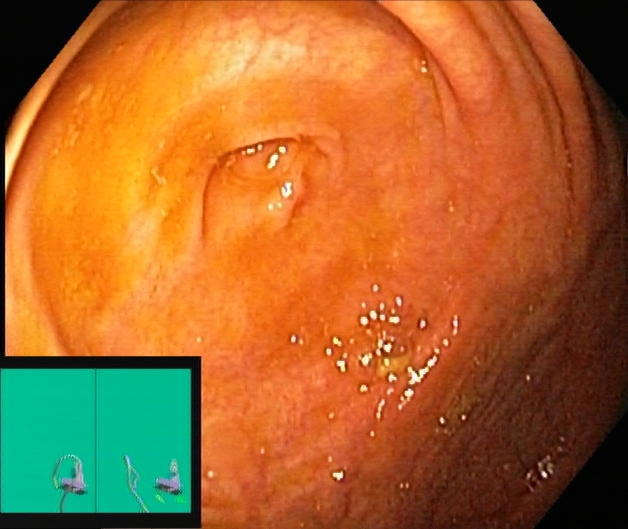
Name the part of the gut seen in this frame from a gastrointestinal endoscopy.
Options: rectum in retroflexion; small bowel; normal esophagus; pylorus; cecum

cecum